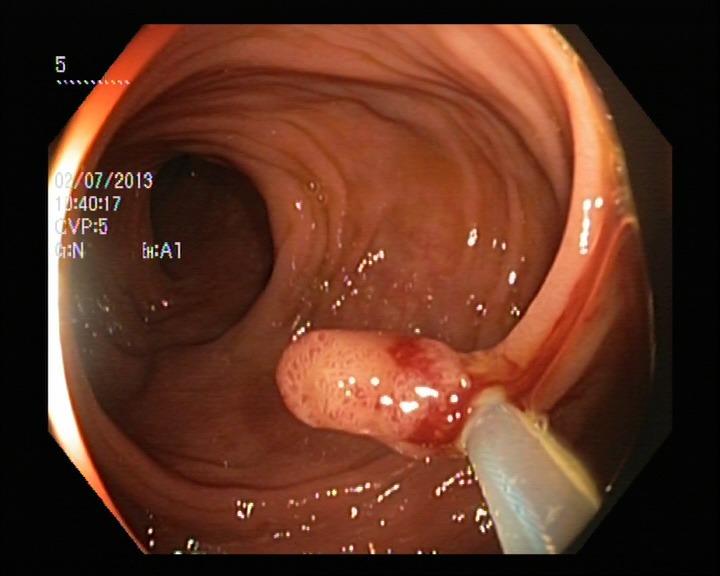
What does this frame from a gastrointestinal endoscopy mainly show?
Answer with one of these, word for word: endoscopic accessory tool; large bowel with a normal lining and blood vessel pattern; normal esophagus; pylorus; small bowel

endoscopic accessory tool